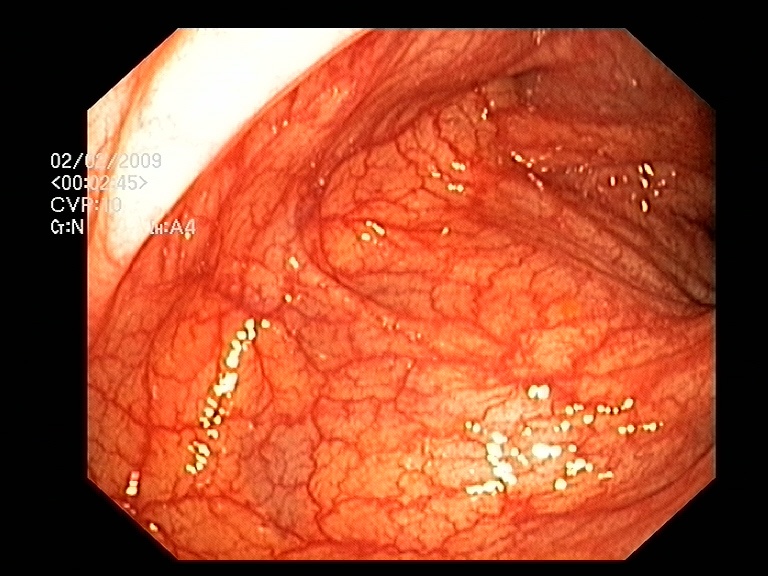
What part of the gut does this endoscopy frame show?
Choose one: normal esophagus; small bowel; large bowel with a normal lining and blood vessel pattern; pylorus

large bowel with a normal lining and blood vessel pattern